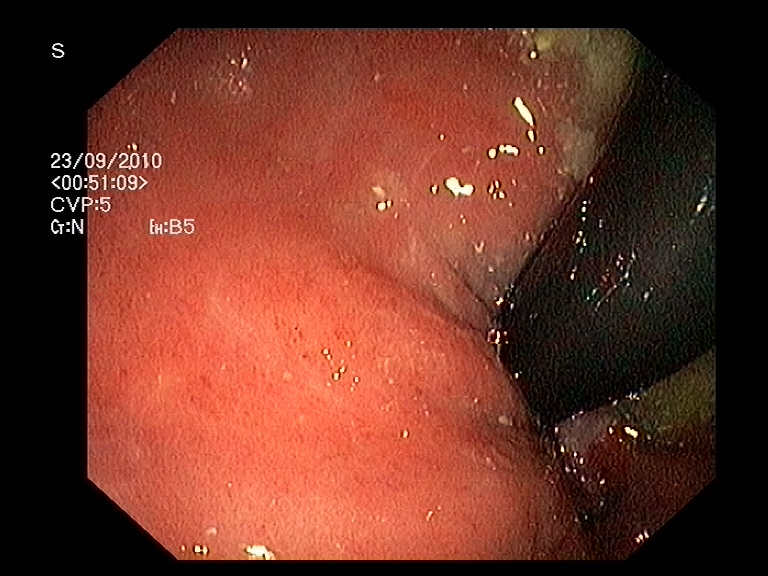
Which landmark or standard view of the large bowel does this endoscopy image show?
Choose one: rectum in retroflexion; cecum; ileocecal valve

rectum in retroflexion